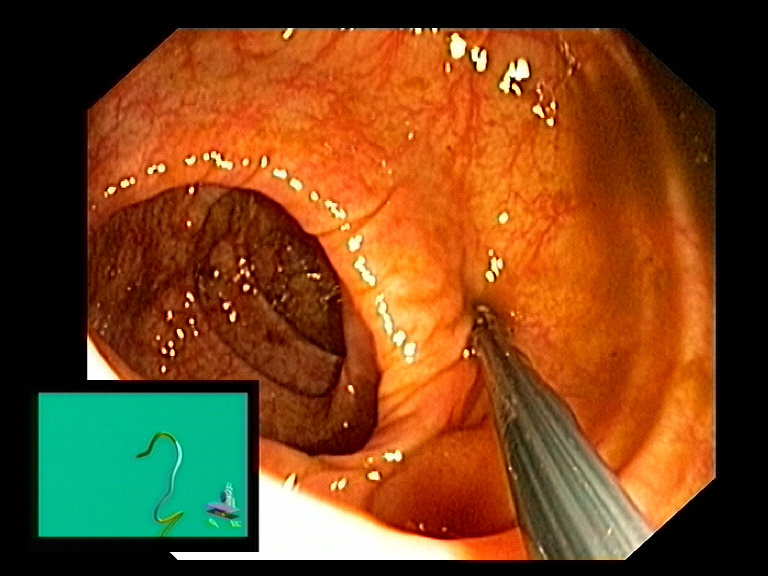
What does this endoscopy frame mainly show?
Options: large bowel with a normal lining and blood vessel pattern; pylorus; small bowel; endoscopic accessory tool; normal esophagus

endoscopic accessory tool